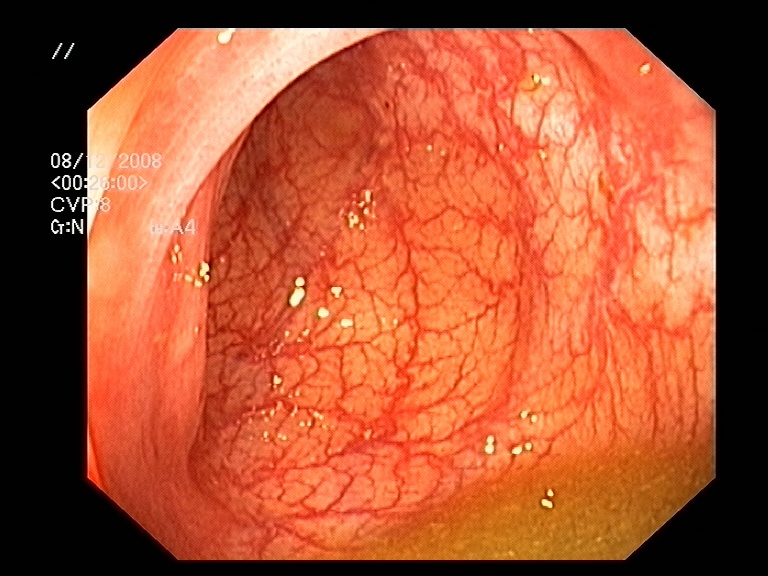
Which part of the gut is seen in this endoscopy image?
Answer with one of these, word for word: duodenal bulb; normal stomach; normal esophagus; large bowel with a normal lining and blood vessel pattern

large bowel with a normal lining and blood vessel pattern